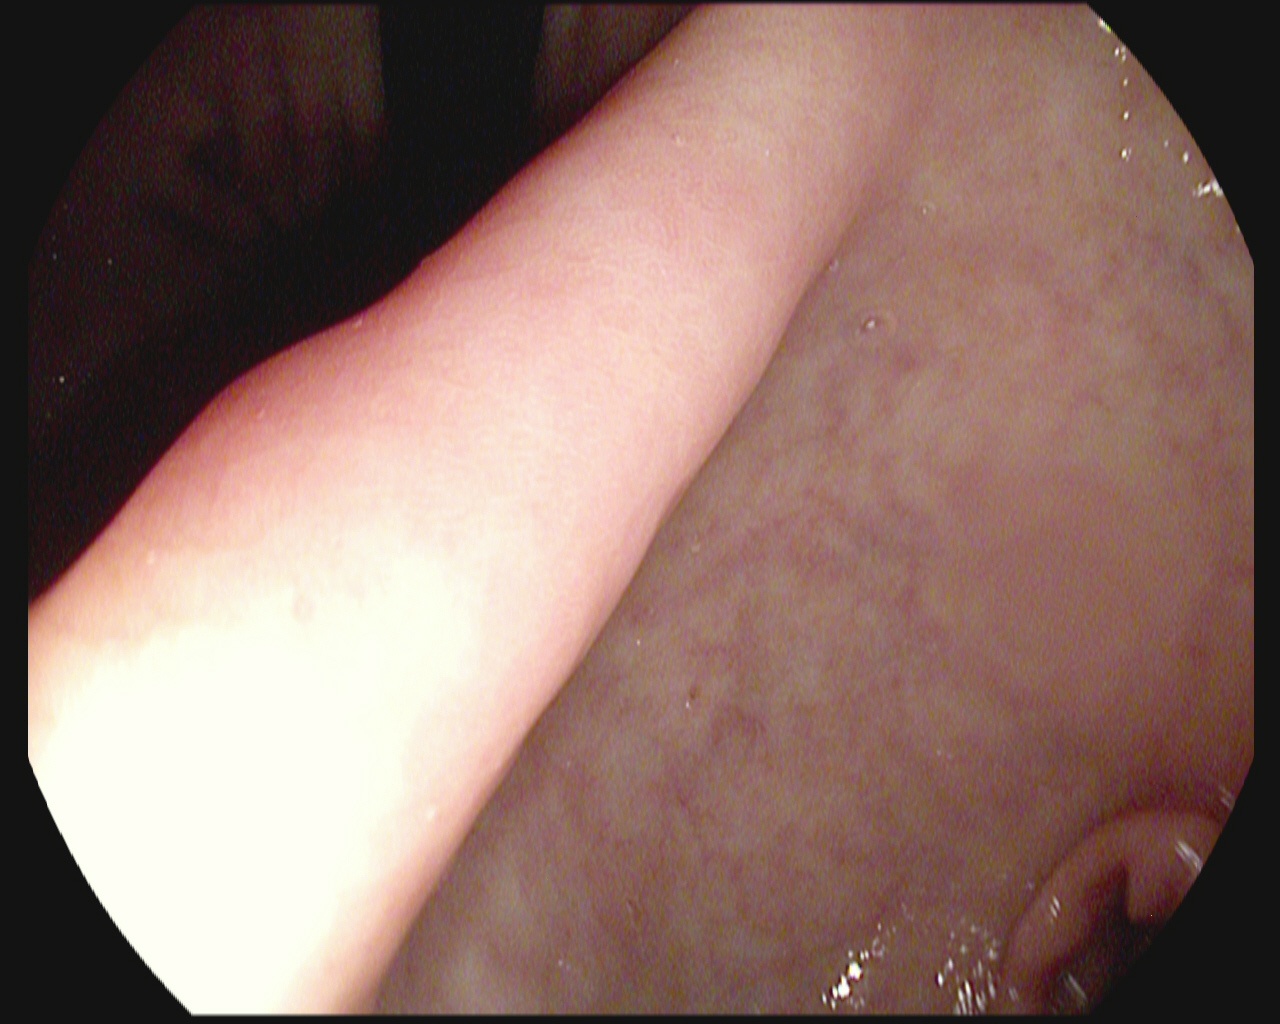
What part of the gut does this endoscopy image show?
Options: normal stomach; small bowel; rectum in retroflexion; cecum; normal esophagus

normal stomach